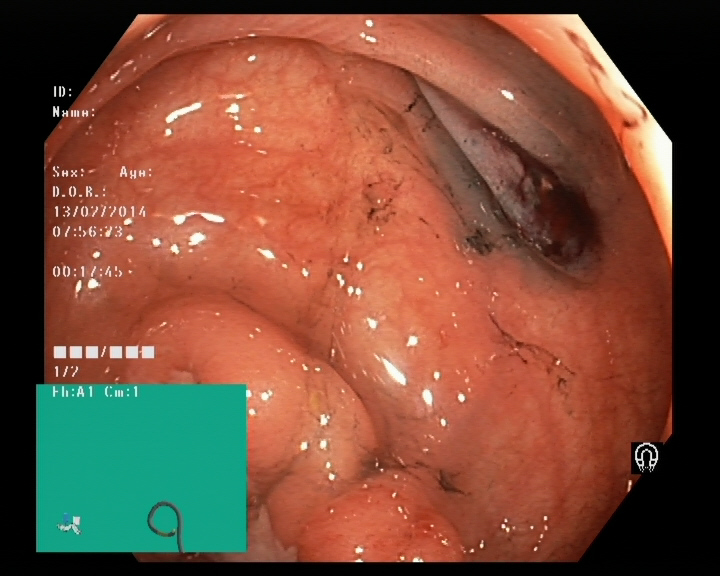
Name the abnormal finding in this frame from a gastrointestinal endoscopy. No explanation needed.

colon polyp